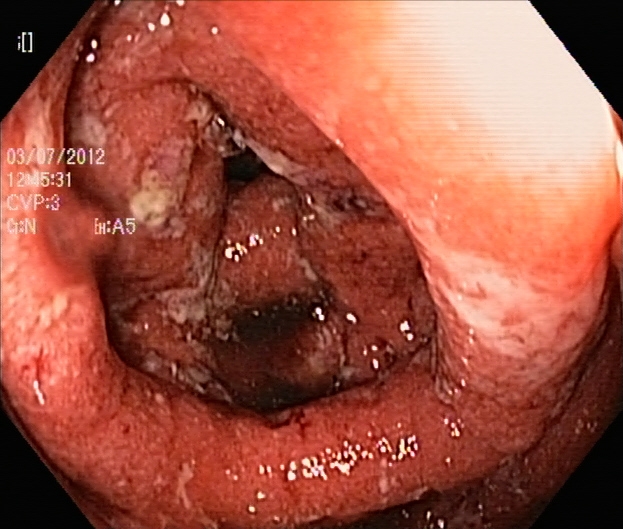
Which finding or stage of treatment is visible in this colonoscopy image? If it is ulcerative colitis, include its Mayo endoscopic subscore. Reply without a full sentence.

ulcerative colitis, Mayo endoscopic subscore 3